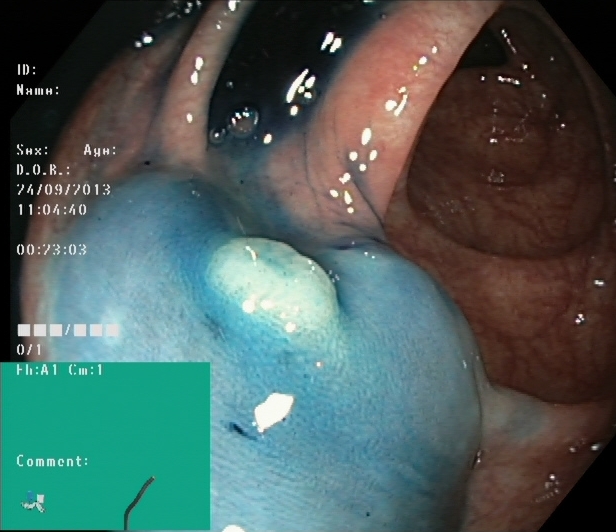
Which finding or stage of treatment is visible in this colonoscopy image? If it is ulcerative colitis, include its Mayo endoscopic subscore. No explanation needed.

dyed and lifted polyp (pre-resection)